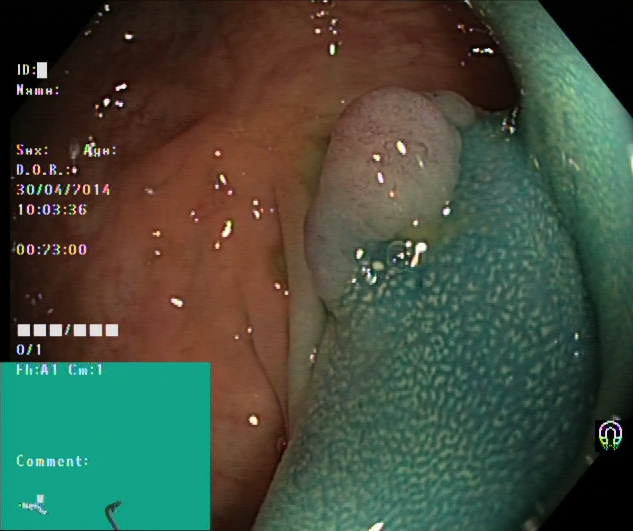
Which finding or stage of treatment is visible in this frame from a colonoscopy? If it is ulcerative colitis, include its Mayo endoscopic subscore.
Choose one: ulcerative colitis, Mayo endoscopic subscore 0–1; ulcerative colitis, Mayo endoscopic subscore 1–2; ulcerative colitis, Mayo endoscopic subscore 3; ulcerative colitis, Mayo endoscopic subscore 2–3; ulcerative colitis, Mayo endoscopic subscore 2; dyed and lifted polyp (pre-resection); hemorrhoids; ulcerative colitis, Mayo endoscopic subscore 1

dyed and lifted polyp (pre-resection)